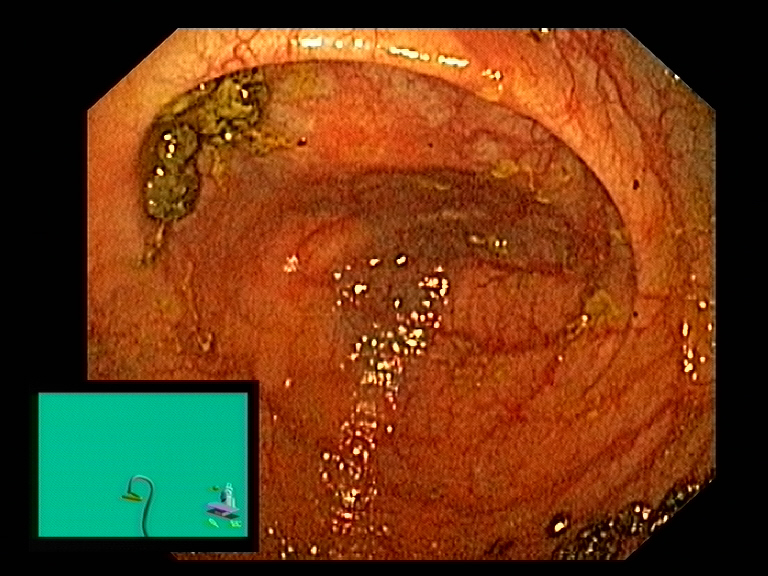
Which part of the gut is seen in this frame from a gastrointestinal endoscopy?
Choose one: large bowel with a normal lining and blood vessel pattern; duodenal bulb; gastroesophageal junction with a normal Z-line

large bowel with a normal lining and blood vessel pattern